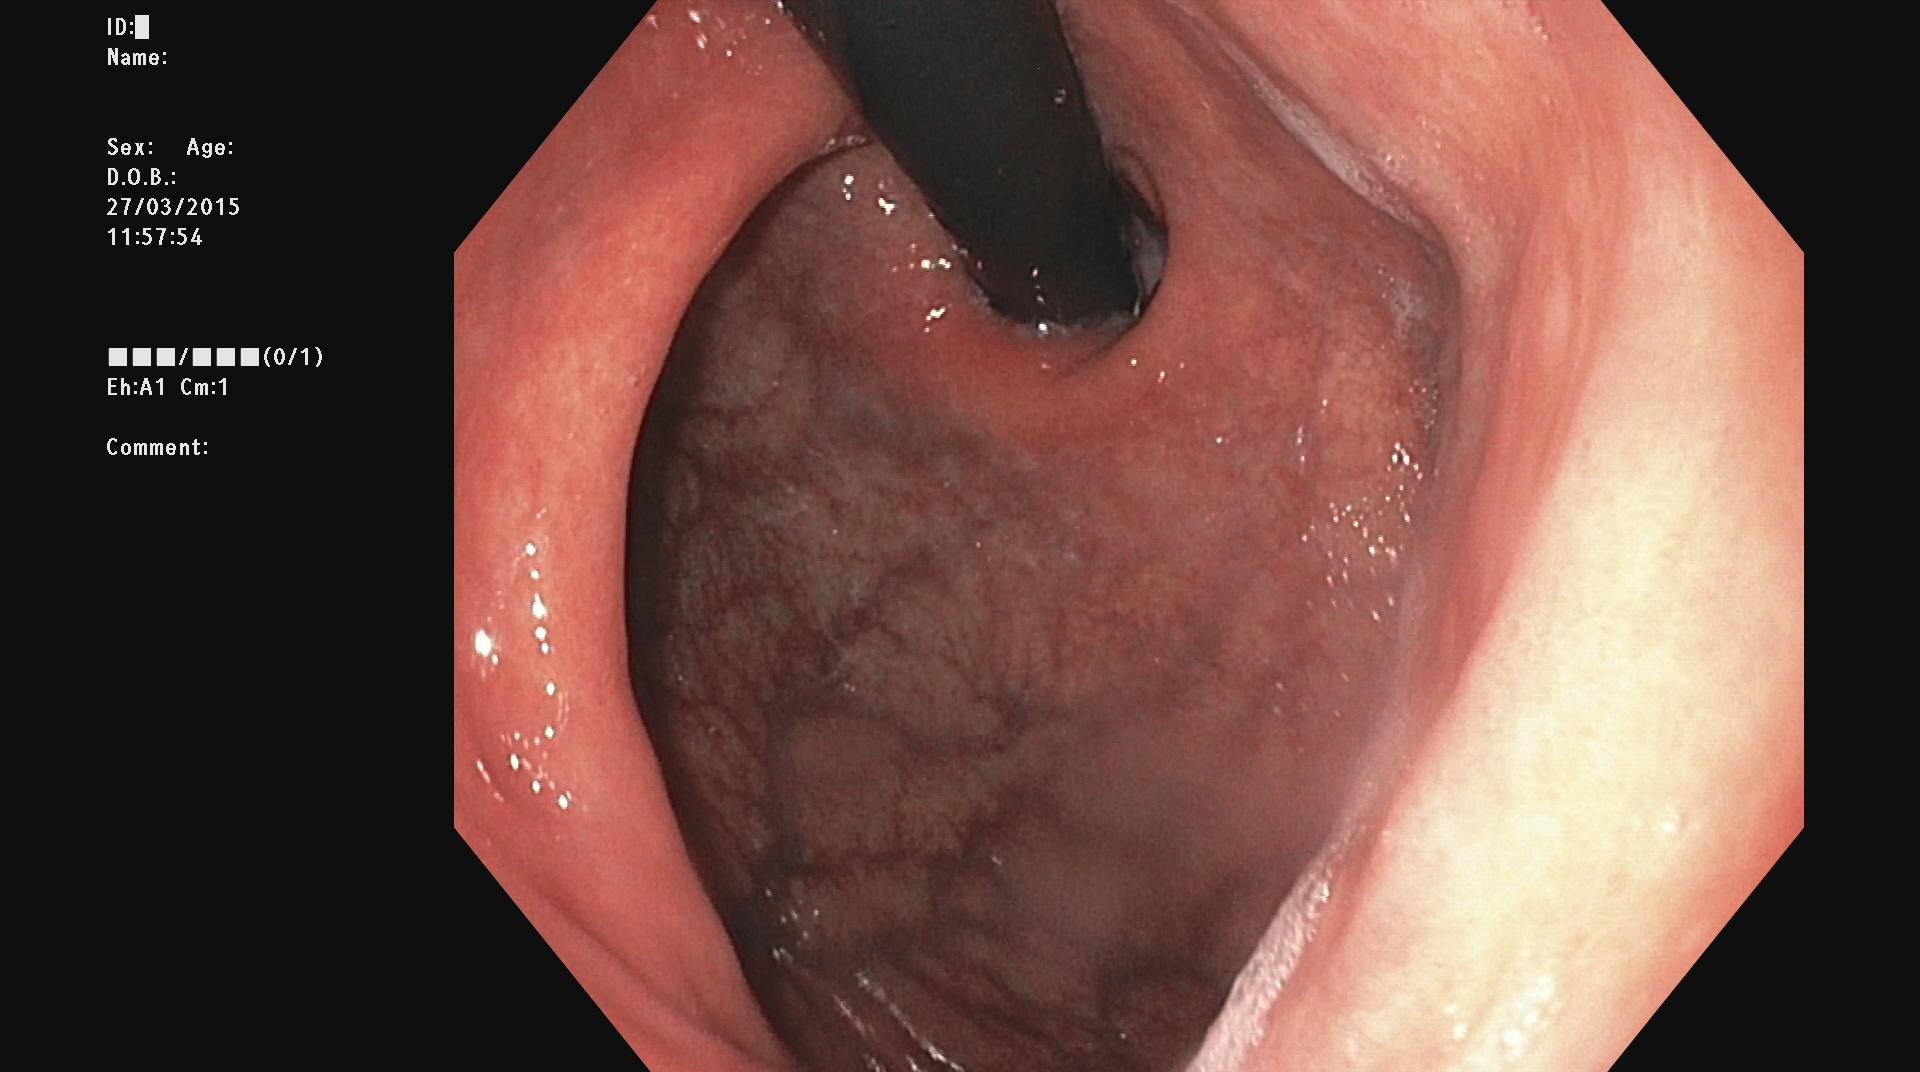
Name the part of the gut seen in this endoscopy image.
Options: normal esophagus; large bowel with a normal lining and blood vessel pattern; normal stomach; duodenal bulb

normal stomach